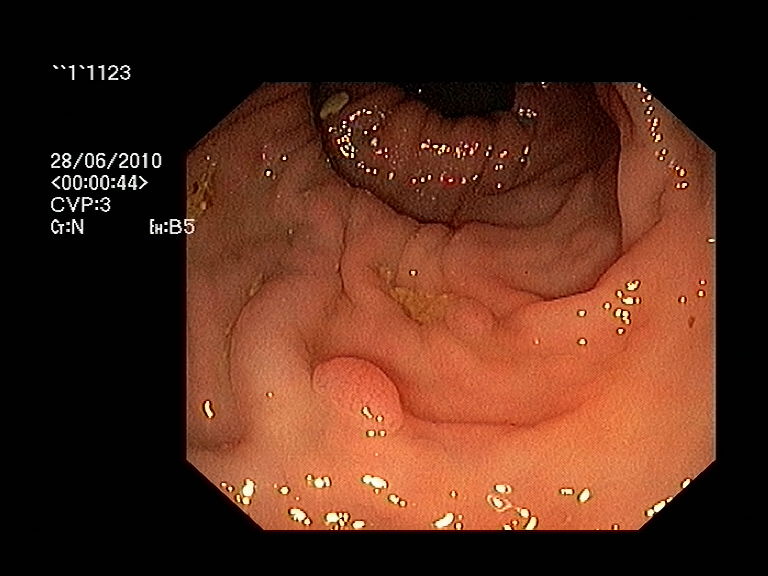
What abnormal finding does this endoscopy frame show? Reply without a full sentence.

colon polyp